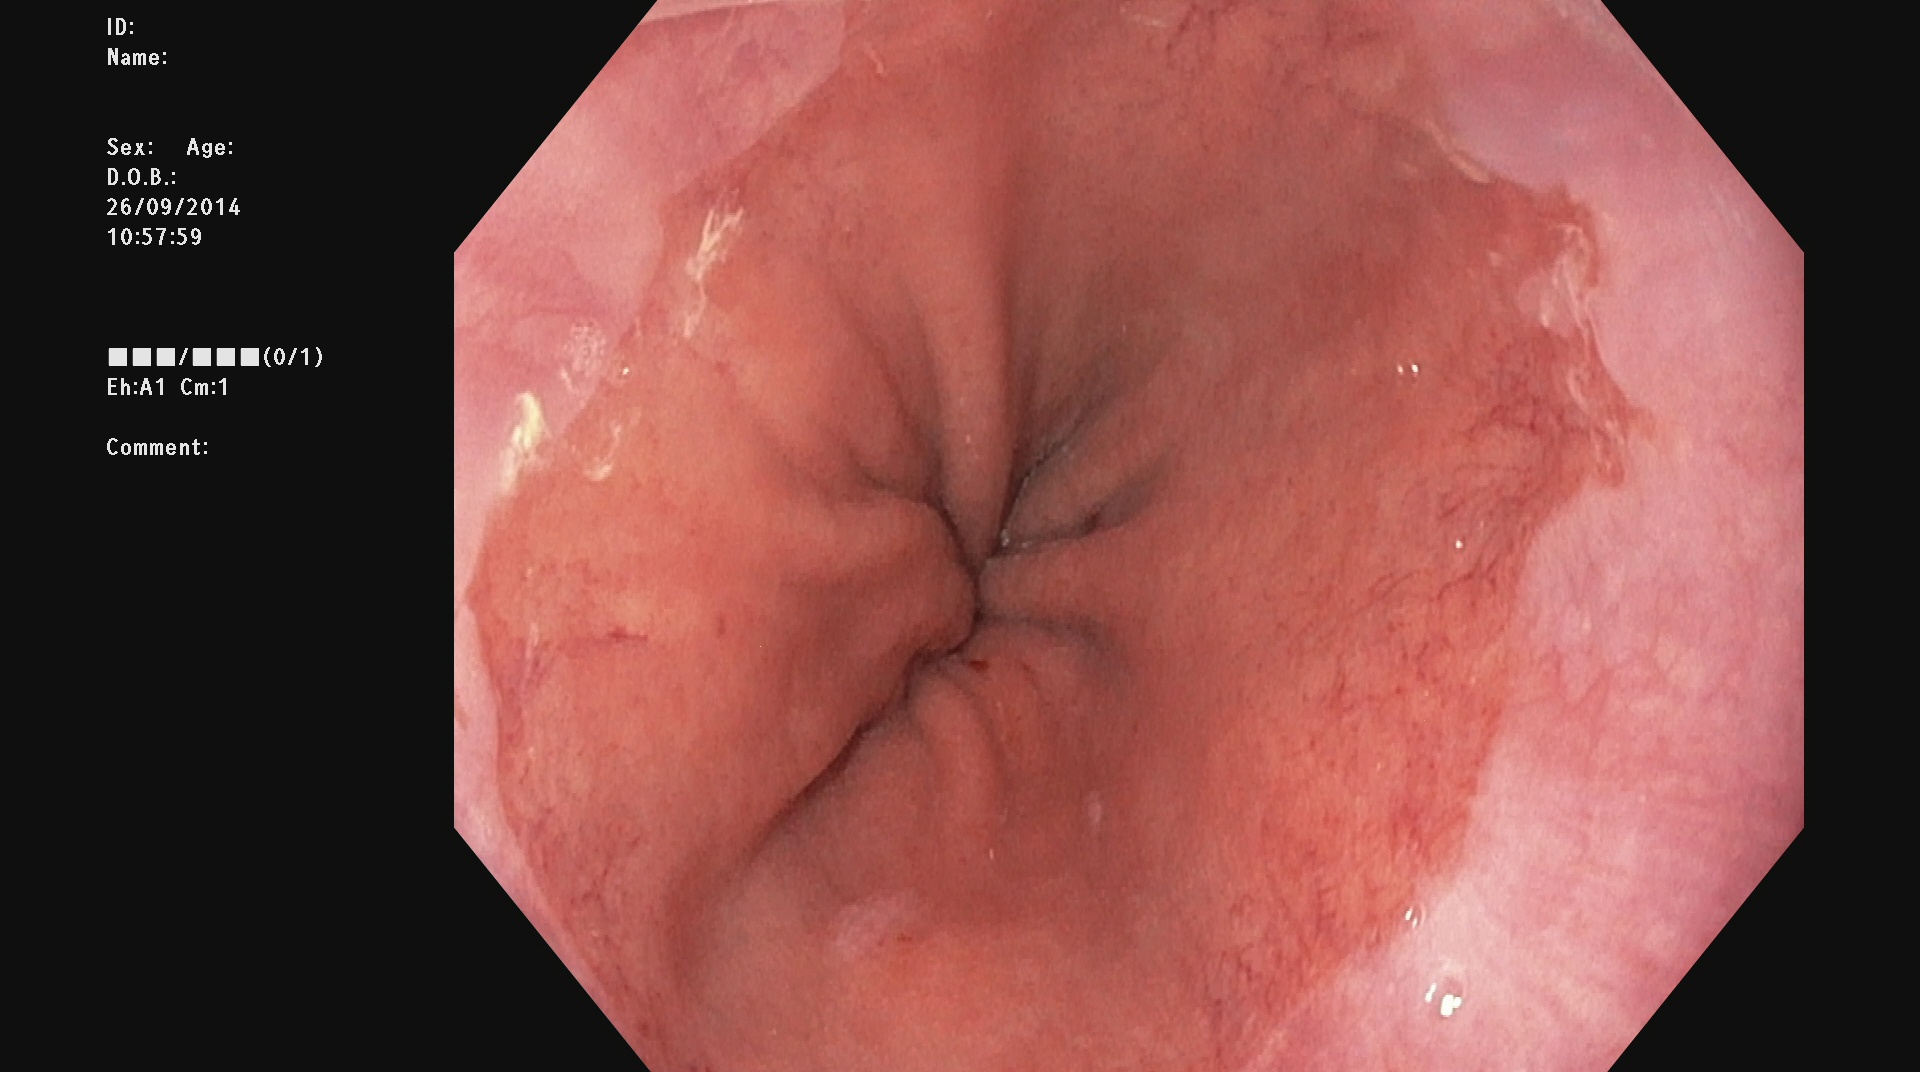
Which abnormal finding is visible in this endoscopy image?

Barrett's esophagus